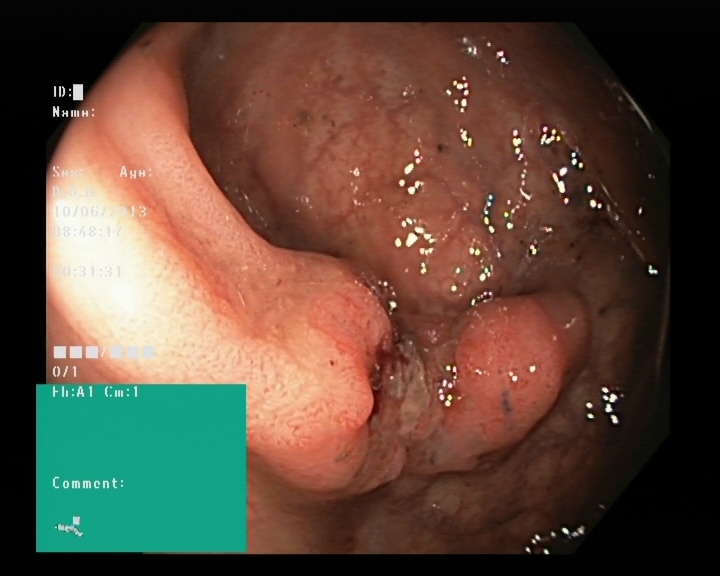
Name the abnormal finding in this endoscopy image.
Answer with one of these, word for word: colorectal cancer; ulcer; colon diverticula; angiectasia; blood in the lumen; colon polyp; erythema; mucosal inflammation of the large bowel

colorectal cancer